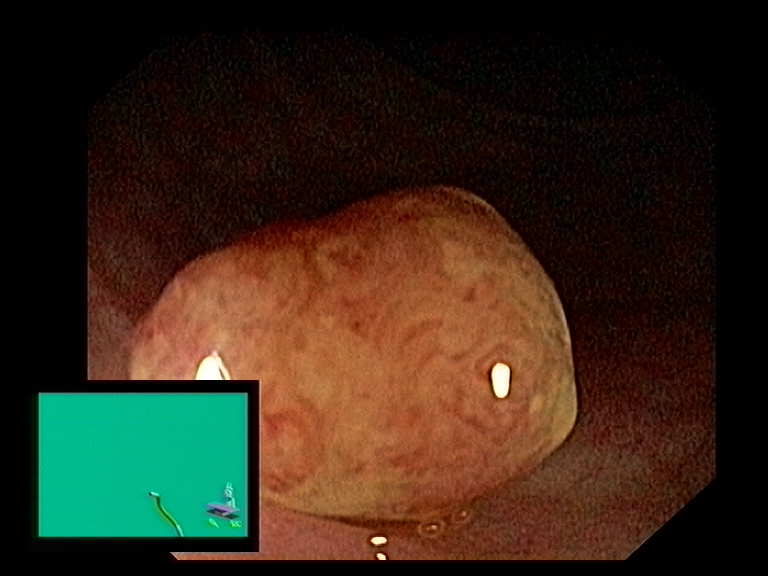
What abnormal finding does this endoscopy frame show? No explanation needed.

colon polyp